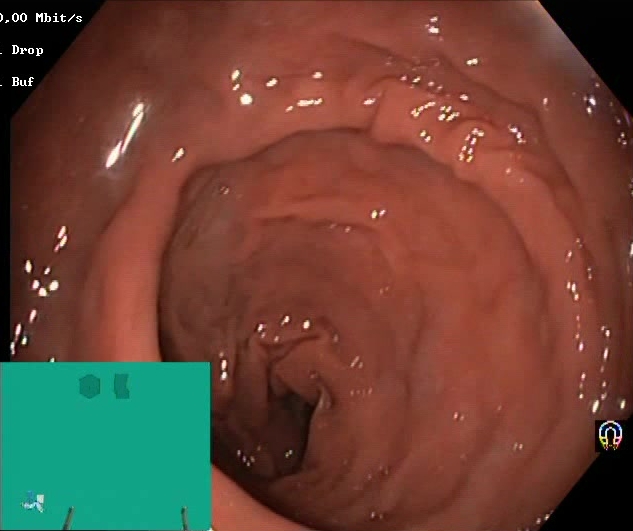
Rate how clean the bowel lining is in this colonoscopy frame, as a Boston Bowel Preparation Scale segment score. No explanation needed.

Boston Bowel Preparation Scale score 2–3 (adequate preparation)